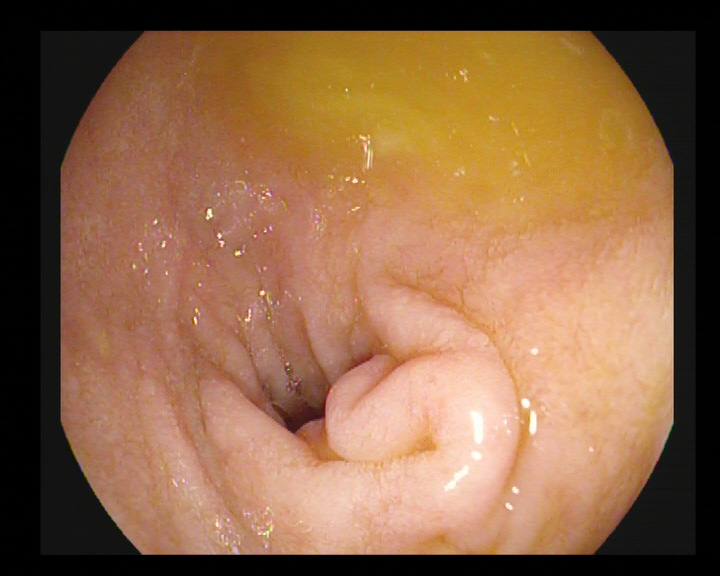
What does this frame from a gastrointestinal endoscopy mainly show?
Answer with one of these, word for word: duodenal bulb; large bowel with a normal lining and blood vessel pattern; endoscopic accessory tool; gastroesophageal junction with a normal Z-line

duodenal bulb